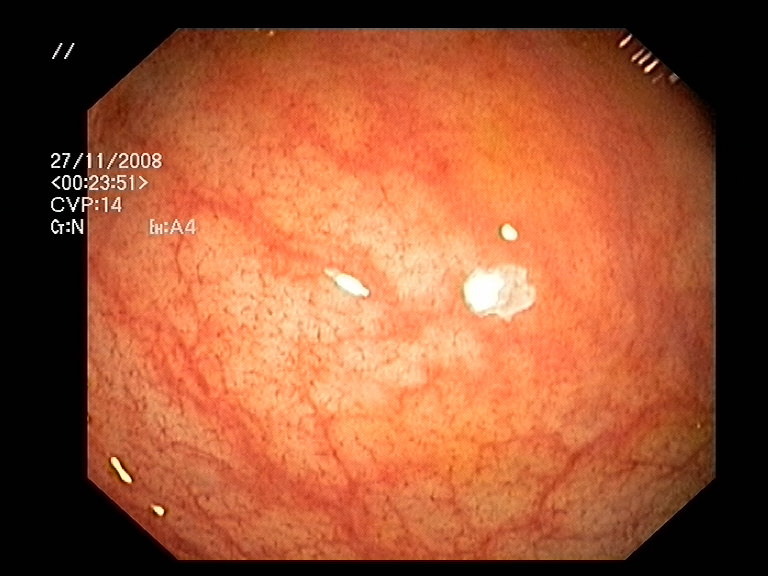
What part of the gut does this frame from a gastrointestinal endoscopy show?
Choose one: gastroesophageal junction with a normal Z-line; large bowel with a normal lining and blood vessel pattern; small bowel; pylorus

large bowel with a normal lining and blood vessel pattern